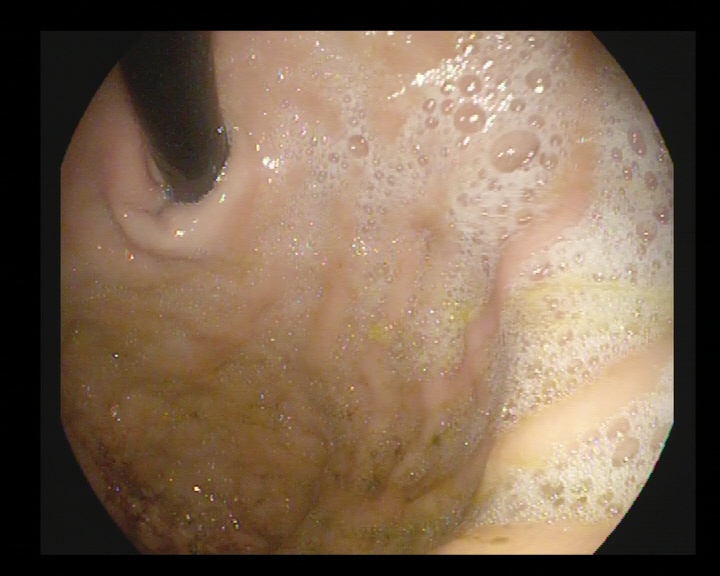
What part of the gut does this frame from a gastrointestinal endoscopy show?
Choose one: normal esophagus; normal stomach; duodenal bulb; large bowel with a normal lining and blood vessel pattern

normal stomach